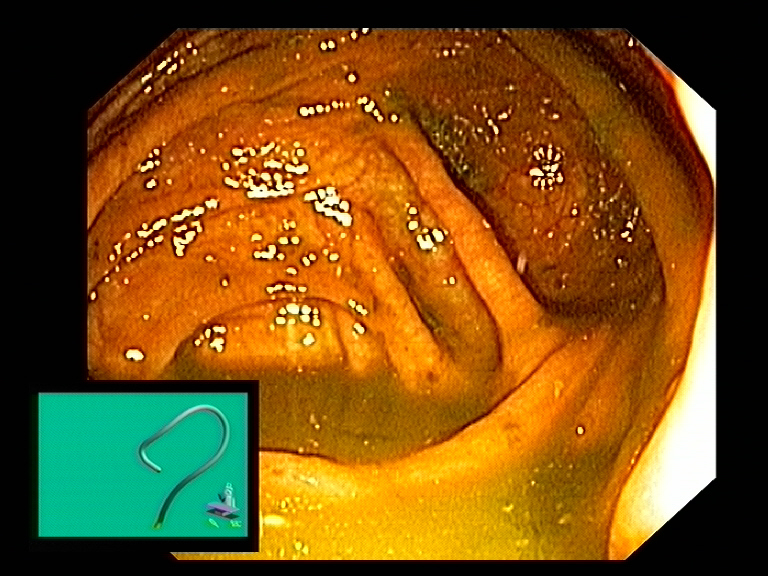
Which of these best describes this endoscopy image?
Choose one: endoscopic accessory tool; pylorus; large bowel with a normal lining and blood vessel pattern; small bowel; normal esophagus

large bowel with a normal lining and blood vessel pattern